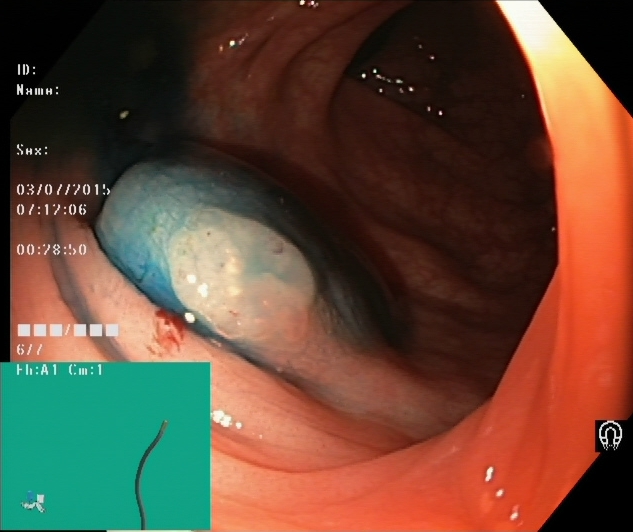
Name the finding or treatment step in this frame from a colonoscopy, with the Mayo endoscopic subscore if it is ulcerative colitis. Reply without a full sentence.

dyed and lifted polyp (pre-resection)